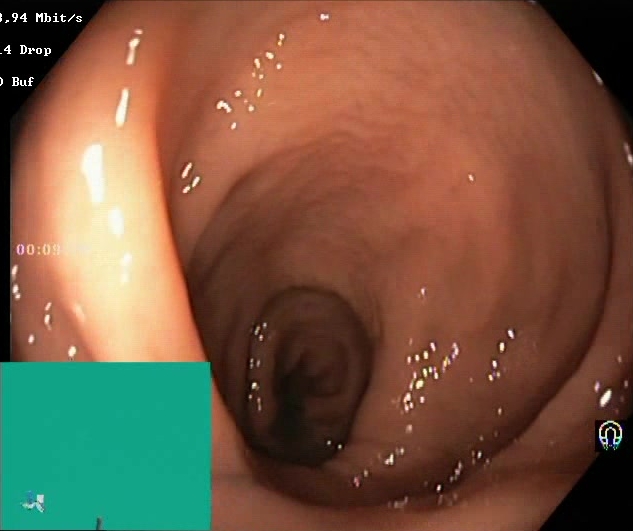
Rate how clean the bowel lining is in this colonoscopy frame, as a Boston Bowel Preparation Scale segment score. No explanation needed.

Boston Bowel Preparation Scale score 2–3 (adequate preparation)